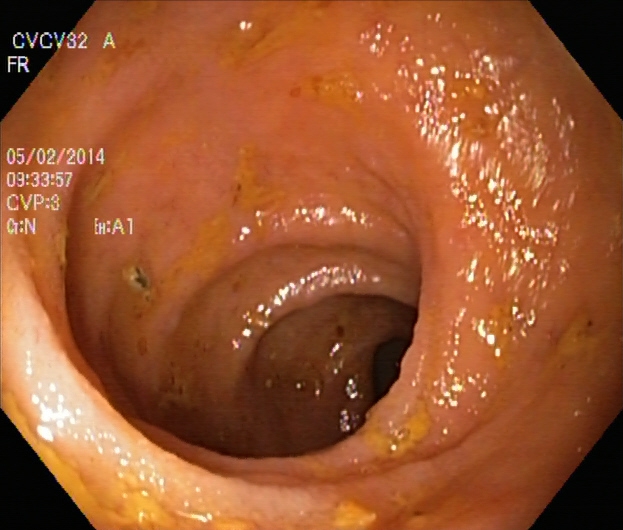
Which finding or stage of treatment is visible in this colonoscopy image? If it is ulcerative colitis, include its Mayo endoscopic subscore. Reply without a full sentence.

ulcerative colitis, Mayo endoscopic subscore 2